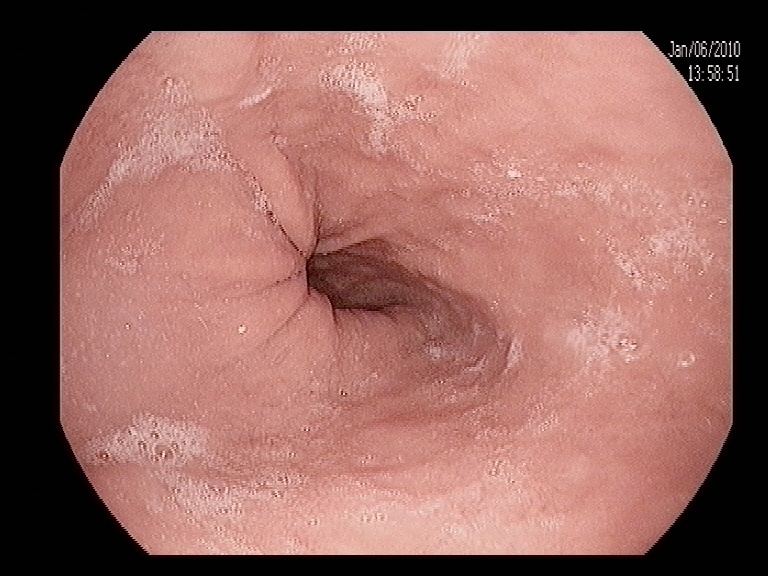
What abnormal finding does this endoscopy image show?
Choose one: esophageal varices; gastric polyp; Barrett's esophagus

Barrett's esophagus